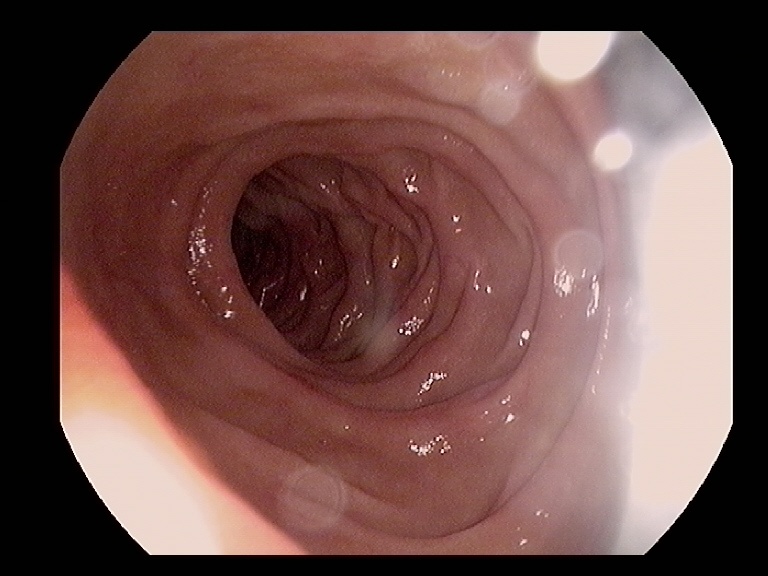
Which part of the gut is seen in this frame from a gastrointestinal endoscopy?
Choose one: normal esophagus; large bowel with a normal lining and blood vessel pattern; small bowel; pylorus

small bowel